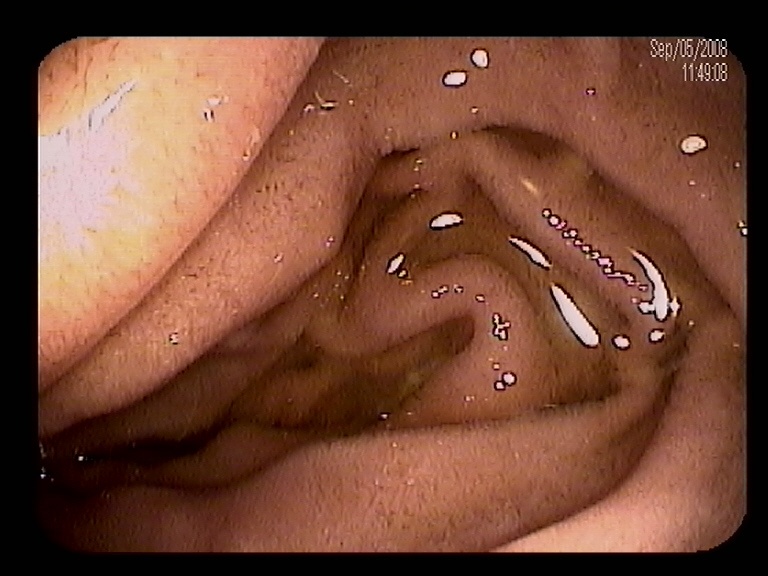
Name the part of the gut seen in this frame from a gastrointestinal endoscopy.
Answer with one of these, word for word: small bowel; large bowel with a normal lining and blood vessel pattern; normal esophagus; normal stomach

small bowel